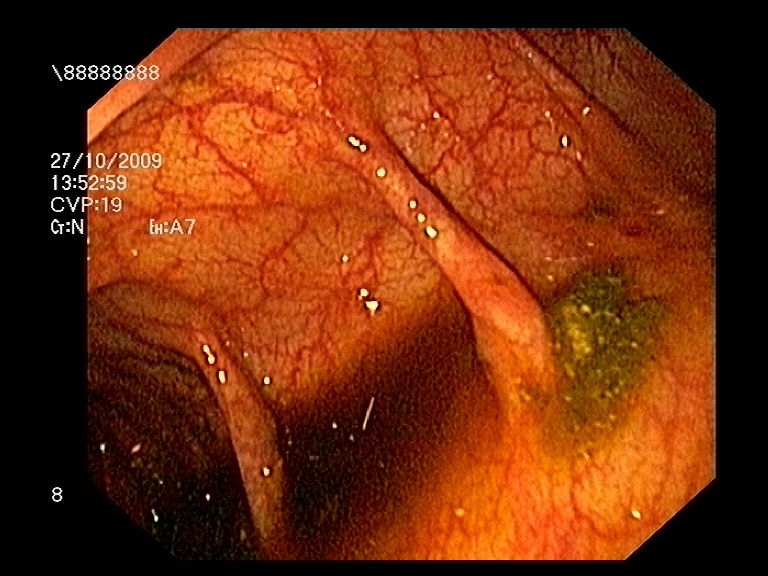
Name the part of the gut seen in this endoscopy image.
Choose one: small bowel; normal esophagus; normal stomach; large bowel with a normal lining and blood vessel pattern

large bowel with a normal lining and blood vessel pattern